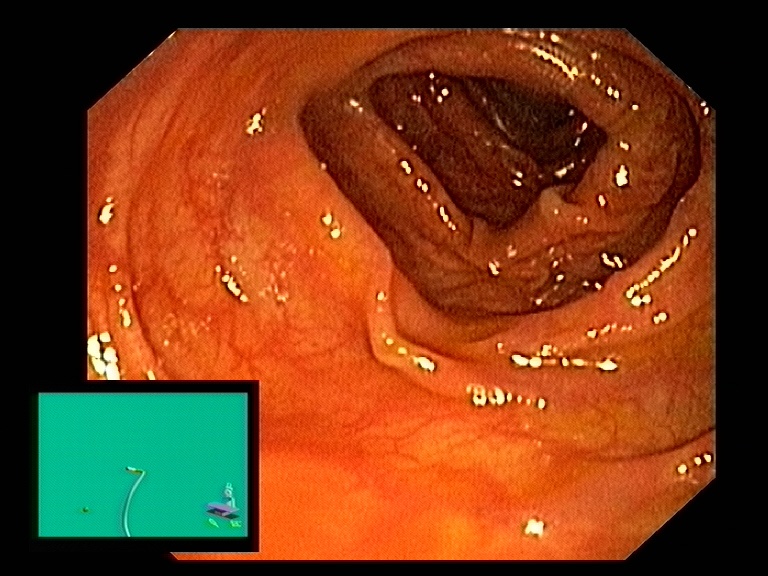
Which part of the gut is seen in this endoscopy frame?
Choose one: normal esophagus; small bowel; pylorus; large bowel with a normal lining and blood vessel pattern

large bowel with a normal lining and blood vessel pattern